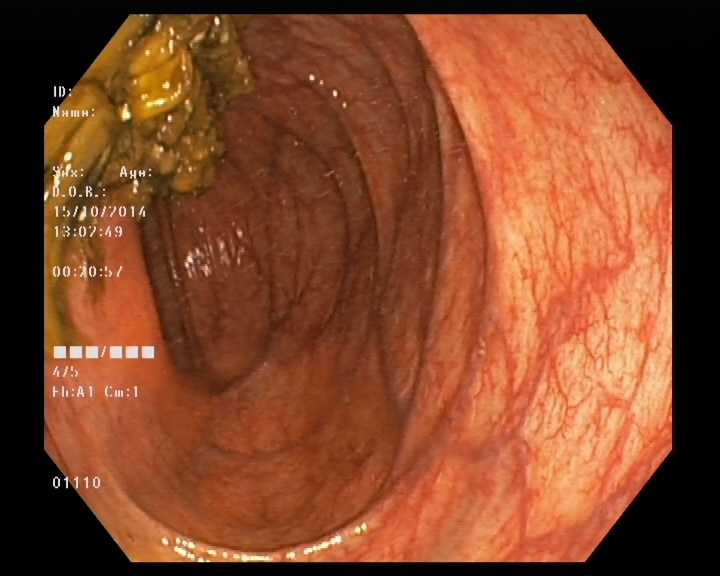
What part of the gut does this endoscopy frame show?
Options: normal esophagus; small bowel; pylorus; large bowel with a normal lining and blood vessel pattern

large bowel with a normal lining and blood vessel pattern